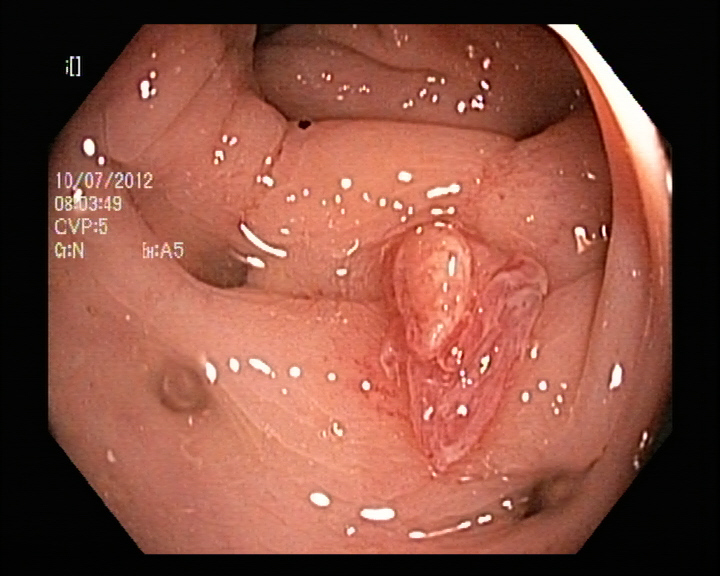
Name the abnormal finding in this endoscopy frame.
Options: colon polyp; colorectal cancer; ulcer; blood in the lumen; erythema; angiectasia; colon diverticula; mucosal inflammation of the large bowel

colon polyp